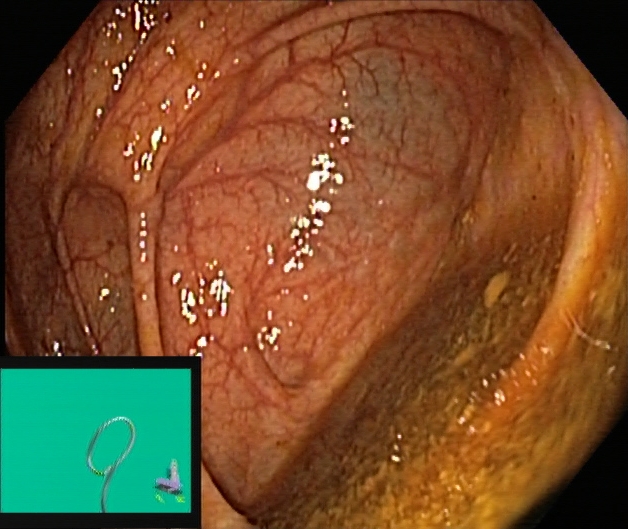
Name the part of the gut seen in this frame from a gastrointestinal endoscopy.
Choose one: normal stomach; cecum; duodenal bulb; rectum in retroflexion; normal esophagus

cecum